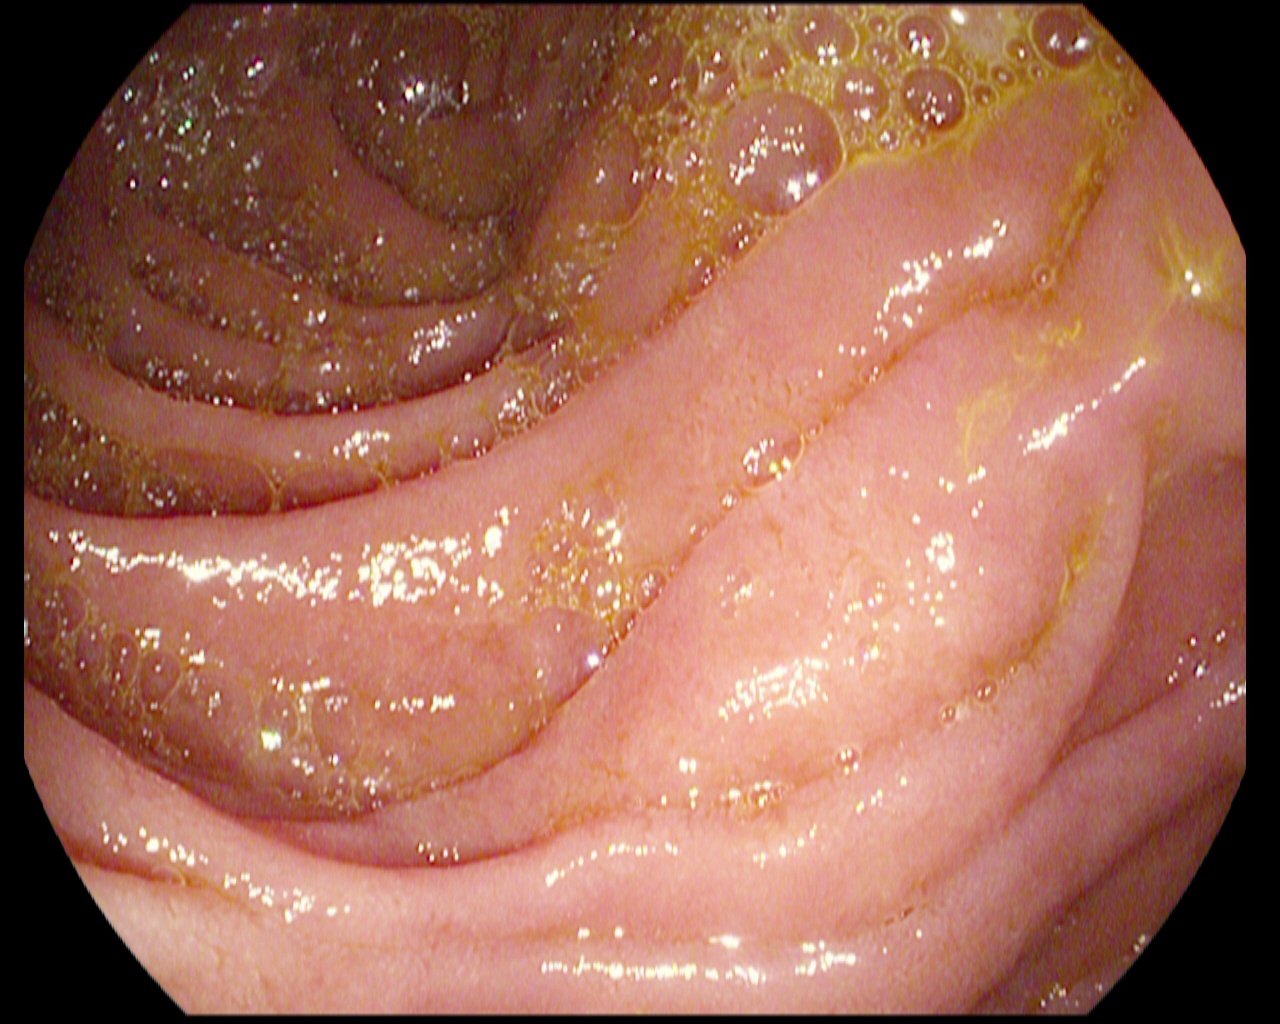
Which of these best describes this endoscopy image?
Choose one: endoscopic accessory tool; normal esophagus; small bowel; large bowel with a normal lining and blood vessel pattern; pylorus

small bowel